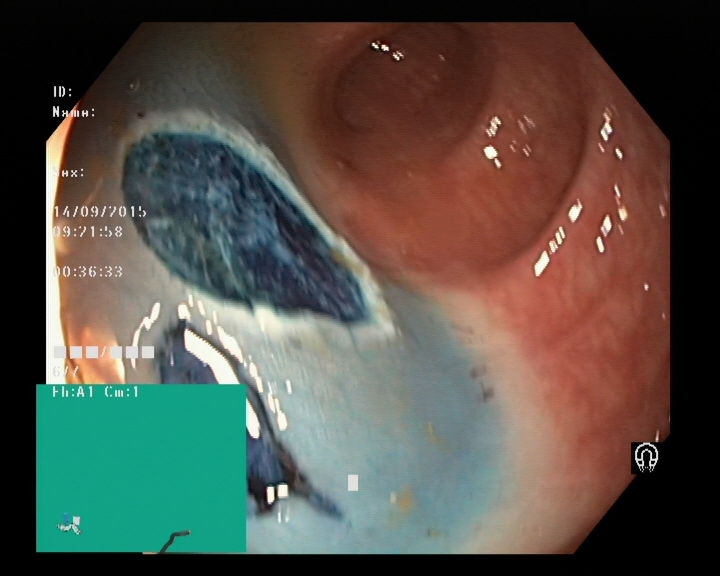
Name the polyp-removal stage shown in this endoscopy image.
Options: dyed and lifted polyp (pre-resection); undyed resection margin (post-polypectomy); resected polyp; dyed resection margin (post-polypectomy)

dyed resection margin (post-polypectomy)